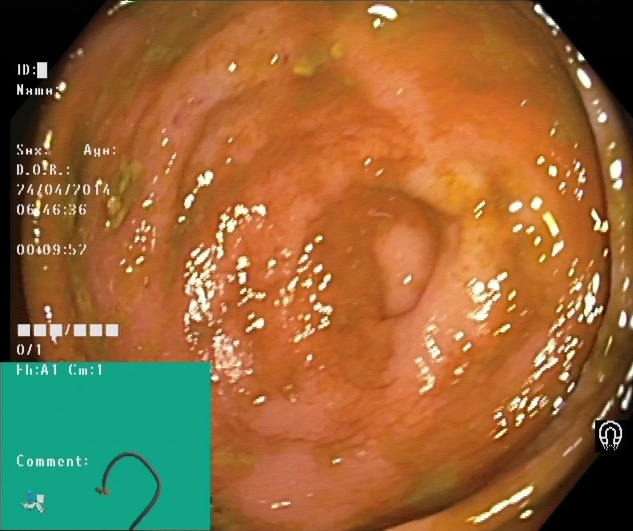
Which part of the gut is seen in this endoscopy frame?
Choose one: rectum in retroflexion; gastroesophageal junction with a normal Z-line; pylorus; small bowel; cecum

cecum